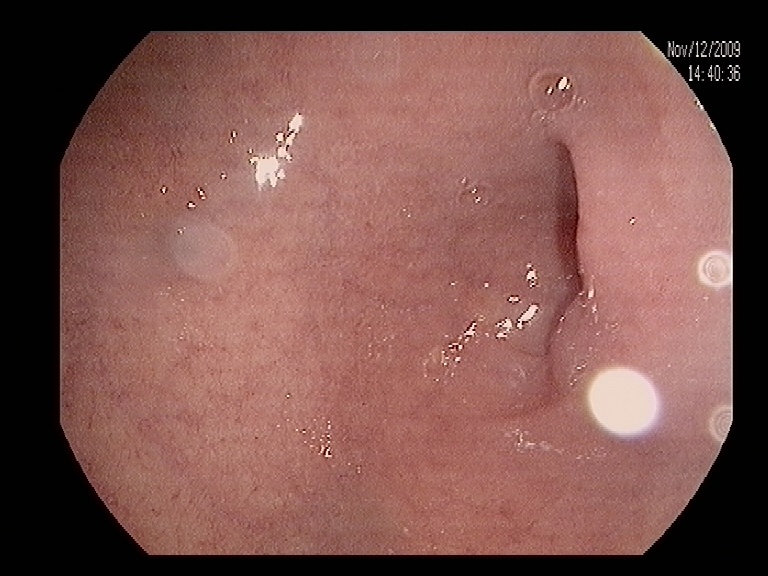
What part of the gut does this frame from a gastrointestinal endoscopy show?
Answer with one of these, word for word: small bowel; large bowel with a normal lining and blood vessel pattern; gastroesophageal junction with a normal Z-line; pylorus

small bowel